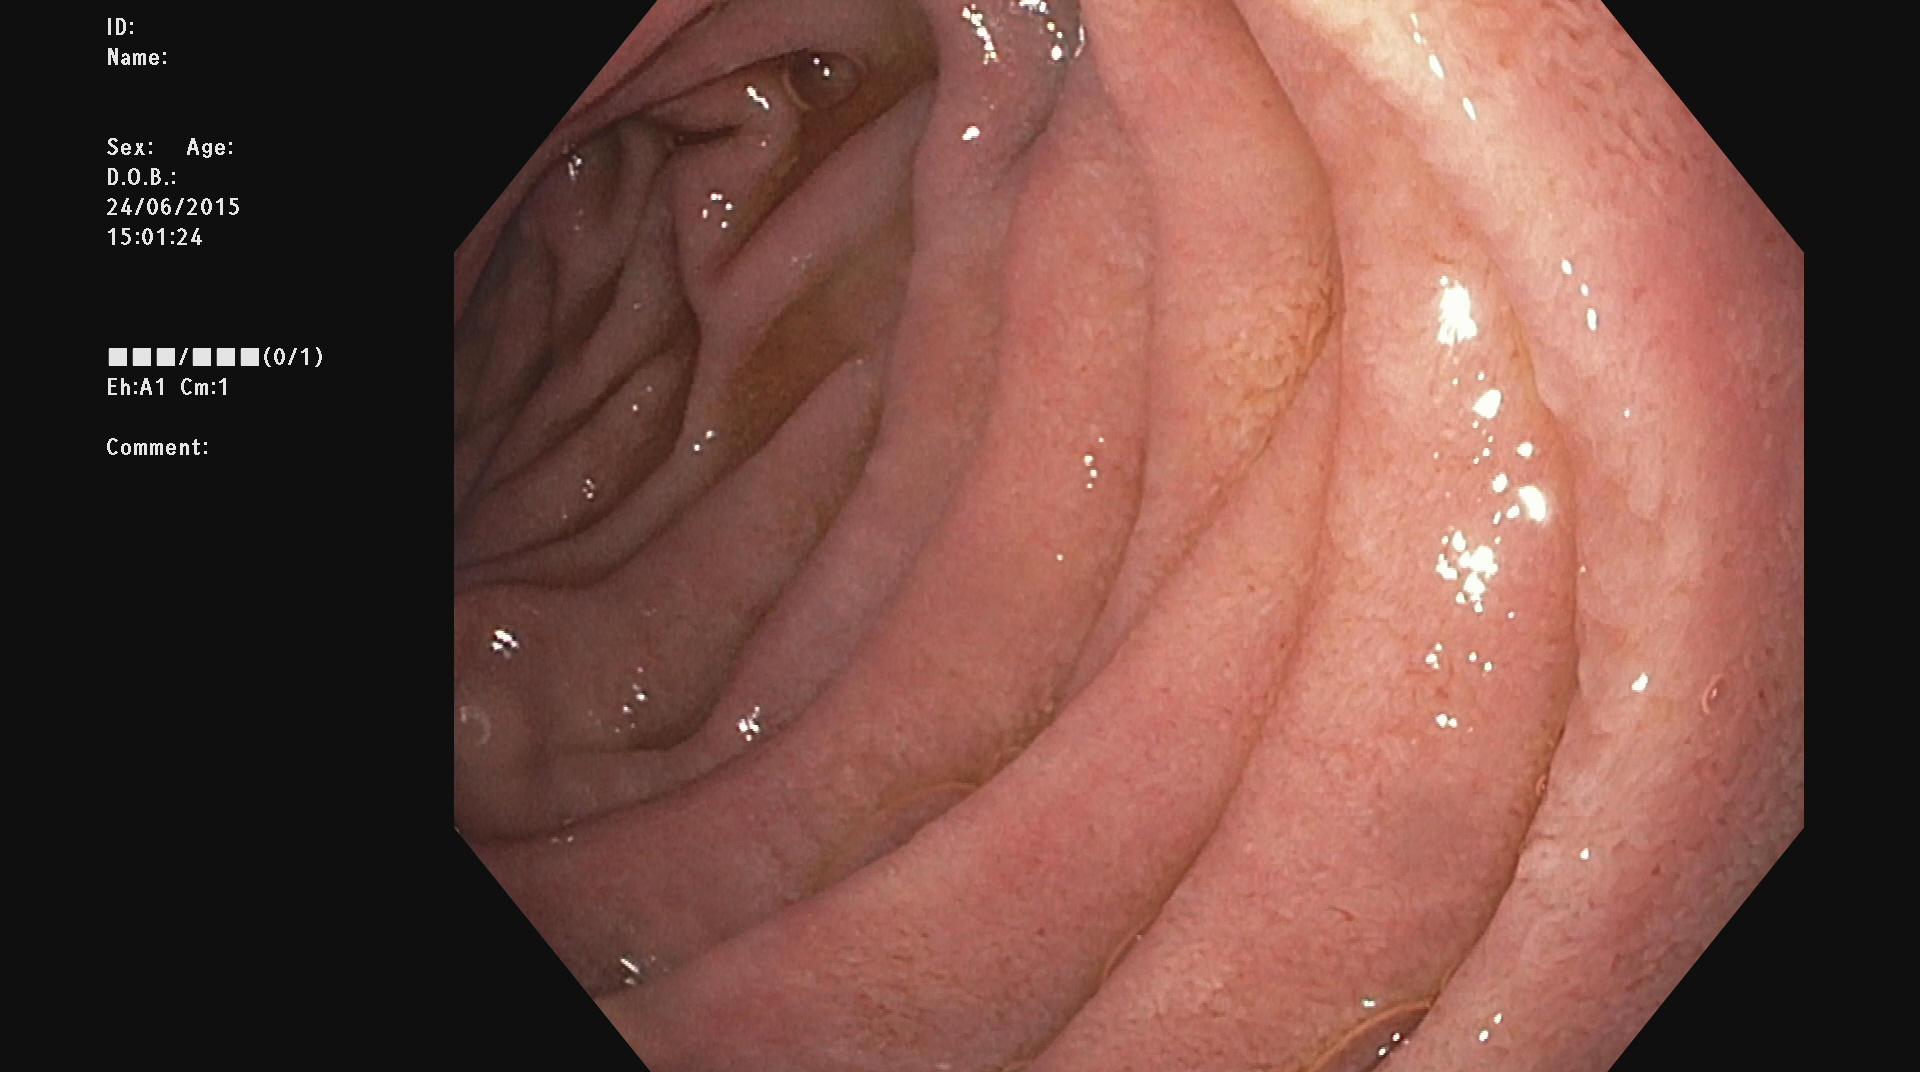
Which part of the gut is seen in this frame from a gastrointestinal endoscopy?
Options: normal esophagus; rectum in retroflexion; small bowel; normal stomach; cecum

small bowel